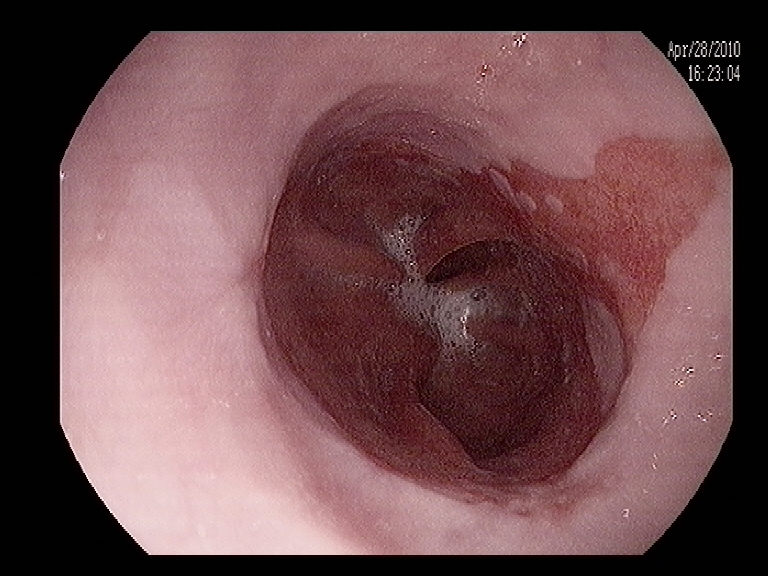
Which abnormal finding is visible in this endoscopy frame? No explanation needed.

Barrett's esophagus